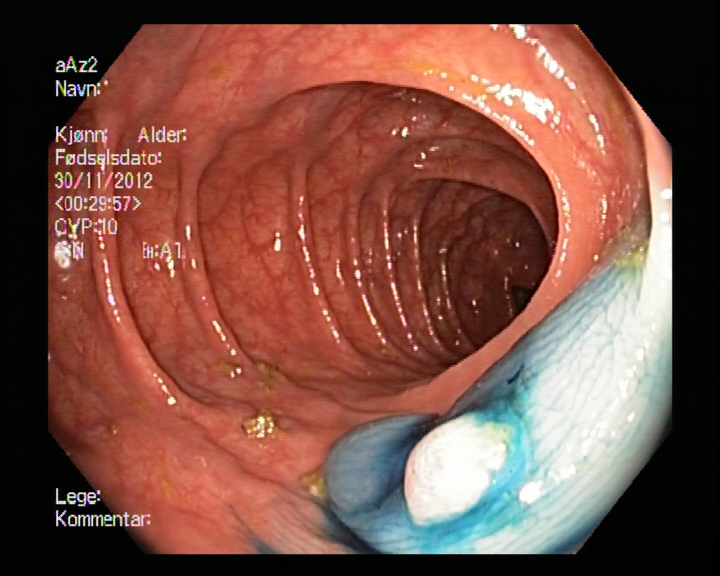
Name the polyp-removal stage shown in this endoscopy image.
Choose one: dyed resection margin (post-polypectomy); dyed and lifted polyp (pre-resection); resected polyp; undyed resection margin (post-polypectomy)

dyed and lifted polyp (pre-resection)